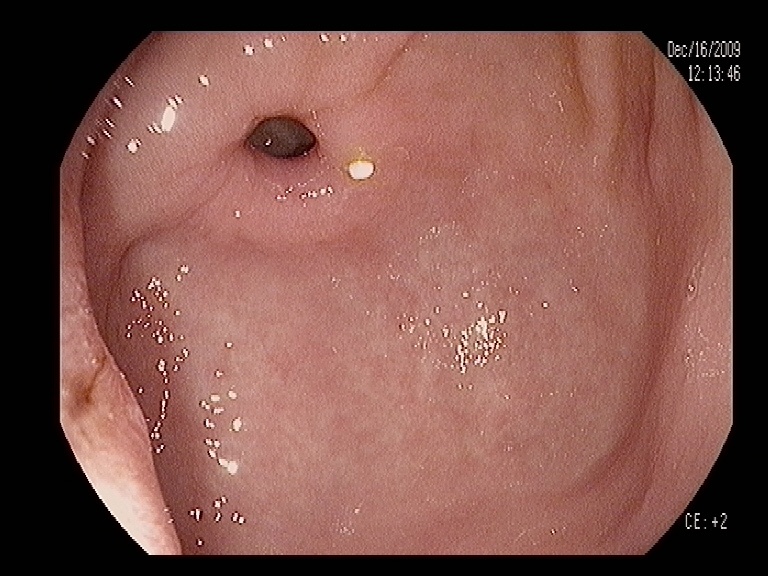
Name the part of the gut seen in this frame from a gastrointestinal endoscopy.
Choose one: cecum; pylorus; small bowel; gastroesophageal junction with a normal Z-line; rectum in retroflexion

pylorus